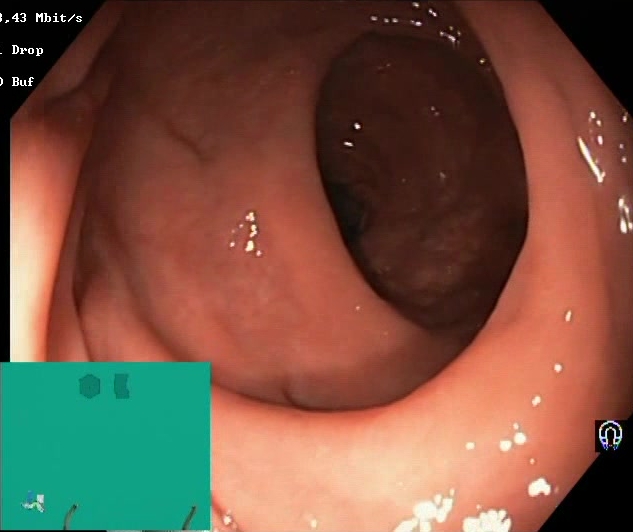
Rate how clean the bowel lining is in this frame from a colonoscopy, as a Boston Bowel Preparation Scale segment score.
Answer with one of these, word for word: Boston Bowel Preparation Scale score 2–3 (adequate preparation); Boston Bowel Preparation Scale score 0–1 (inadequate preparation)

Boston Bowel Preparation Scale score 2–3 (adequate preparation)